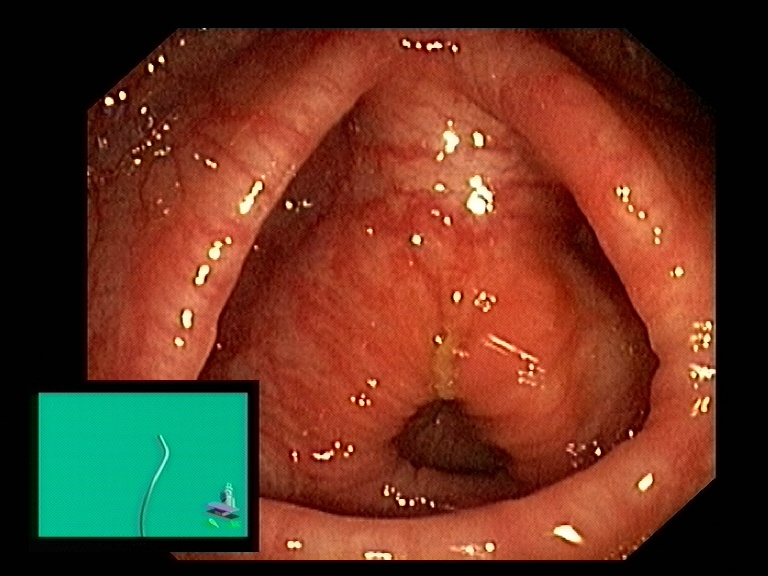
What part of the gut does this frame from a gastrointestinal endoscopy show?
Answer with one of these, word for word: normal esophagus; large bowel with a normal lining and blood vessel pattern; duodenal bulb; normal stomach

large bowel with a normal lining and blood vessel pattern